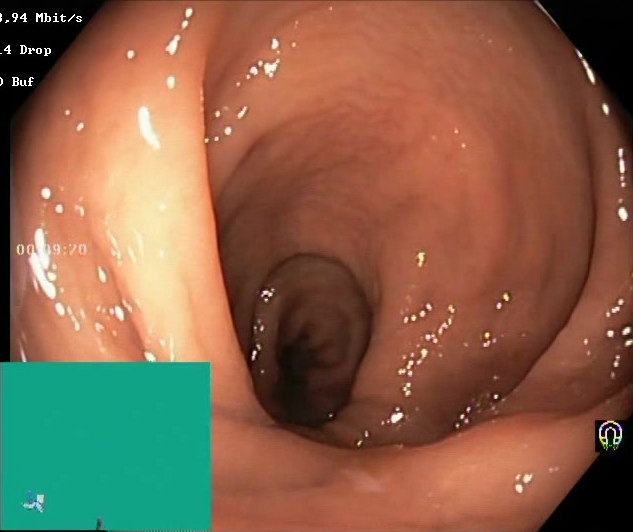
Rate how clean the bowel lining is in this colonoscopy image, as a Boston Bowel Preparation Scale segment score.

Boston Bowel Preparation Scale score 2–3 (adequate preparation)